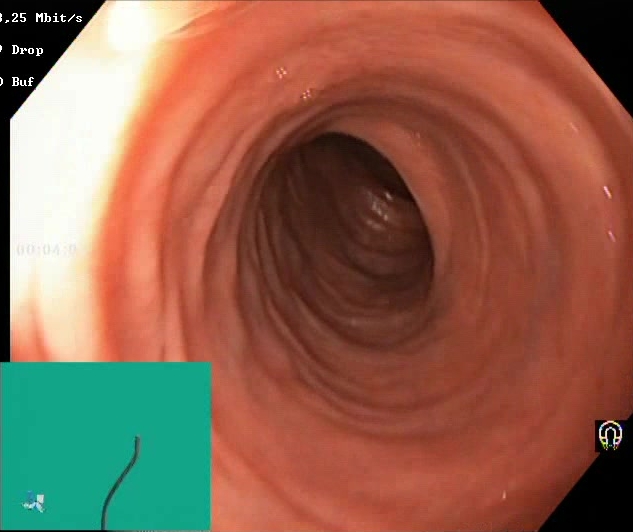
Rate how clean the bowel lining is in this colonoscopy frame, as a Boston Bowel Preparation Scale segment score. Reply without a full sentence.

Boston Bowel Preparation Scale score 2–3 (adequate preparation)